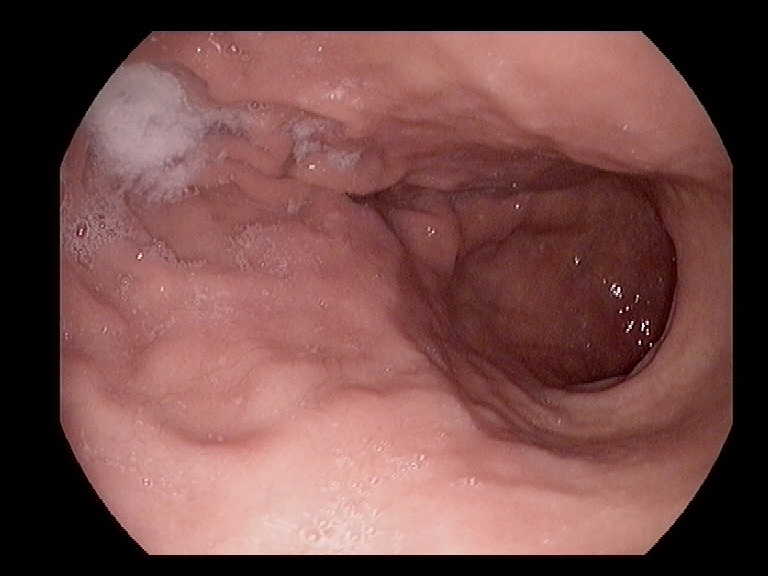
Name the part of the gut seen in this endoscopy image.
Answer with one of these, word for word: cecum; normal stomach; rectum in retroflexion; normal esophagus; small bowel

normal stomach